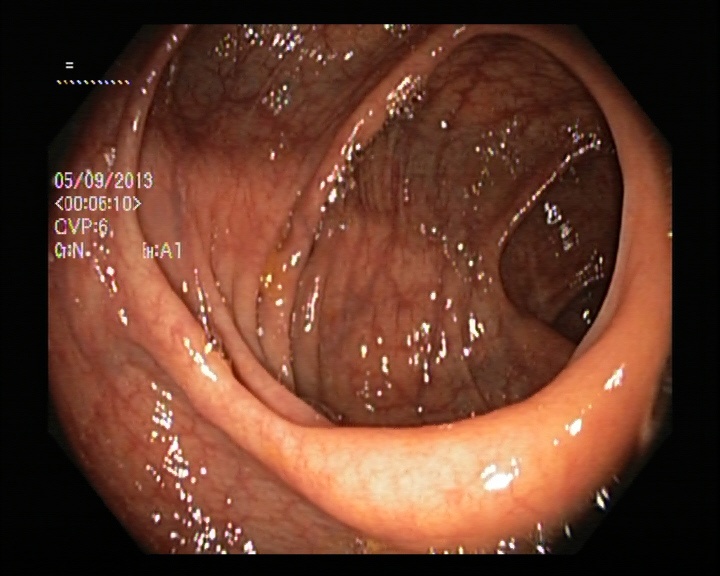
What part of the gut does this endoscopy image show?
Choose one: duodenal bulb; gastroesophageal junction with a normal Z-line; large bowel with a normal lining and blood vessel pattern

large bowel with a normal lining and blood vessel pattern